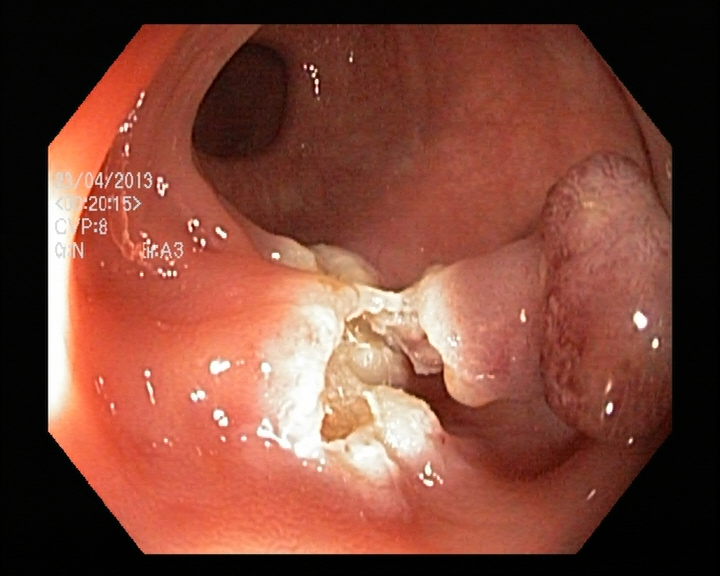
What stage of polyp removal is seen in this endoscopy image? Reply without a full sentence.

resected polyp